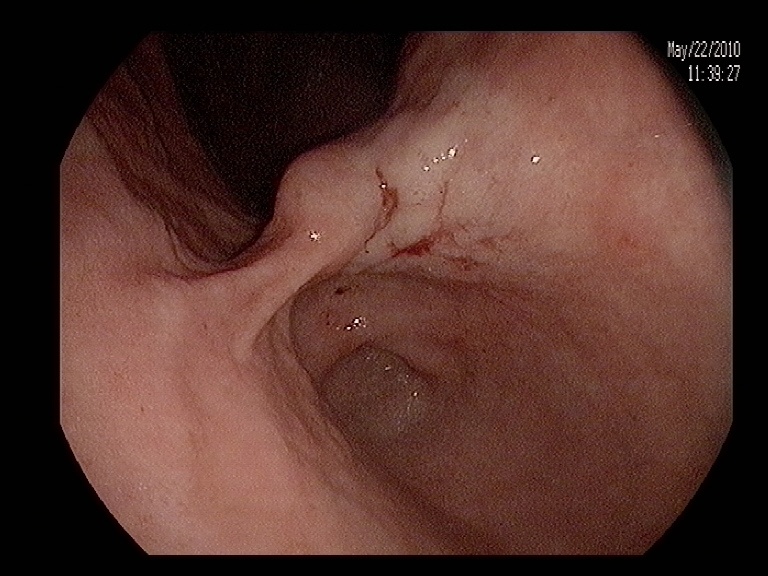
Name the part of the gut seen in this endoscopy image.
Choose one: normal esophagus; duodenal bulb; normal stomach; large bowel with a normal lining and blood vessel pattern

normal stomach